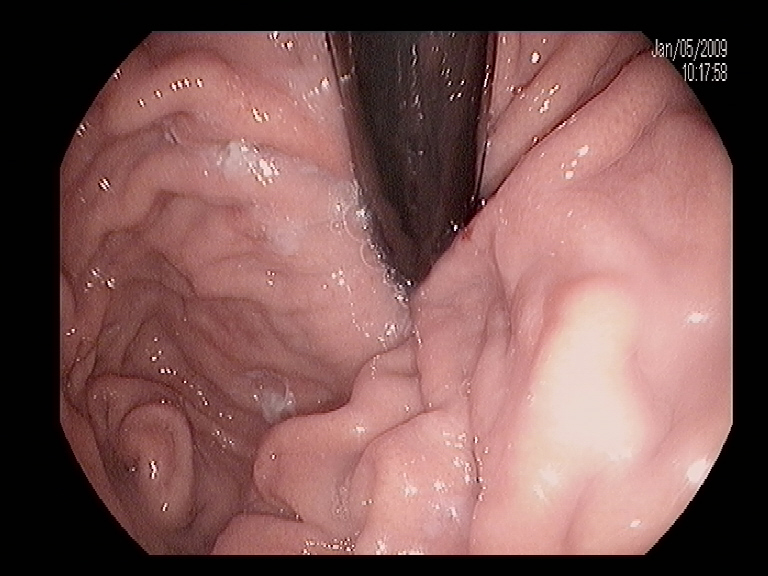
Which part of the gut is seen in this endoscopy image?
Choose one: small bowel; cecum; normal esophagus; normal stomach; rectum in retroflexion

normal stomach